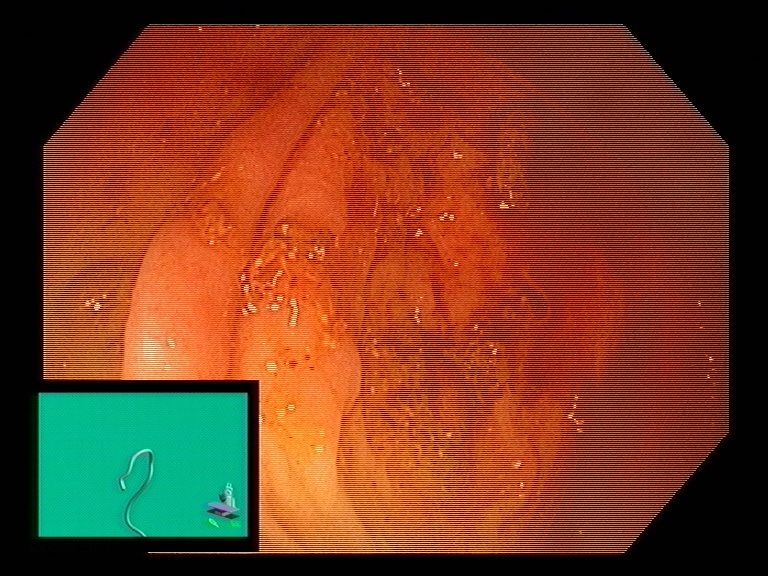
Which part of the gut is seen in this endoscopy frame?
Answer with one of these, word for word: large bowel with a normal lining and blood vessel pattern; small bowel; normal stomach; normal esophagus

large bowel with a normal lining and blood vessel pattern